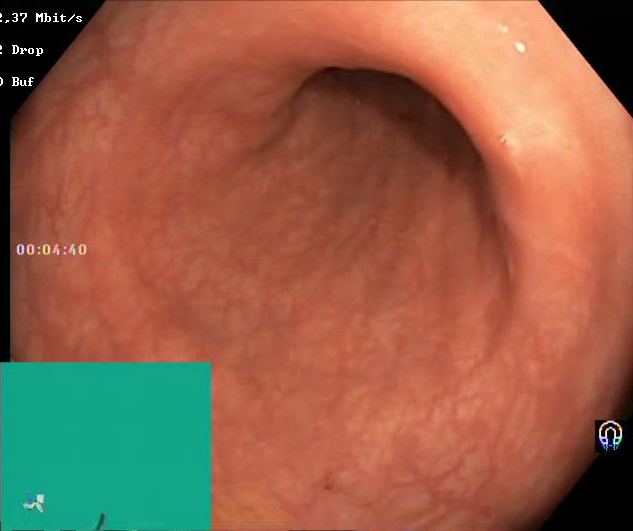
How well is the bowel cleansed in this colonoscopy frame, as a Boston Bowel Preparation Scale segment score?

Boston Bowel Preparation Scale score 2–3 (adequate preparation)